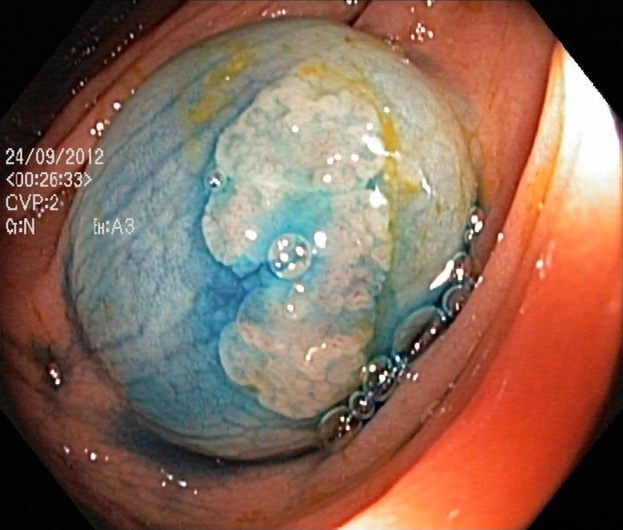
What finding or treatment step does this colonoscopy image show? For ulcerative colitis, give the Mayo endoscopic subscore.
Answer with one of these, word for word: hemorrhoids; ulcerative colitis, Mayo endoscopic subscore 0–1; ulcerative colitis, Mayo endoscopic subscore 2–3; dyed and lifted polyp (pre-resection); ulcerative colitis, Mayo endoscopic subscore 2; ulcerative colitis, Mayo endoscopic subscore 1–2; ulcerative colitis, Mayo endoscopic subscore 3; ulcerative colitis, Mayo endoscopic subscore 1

dyed and lifted polyp (pre-resection)